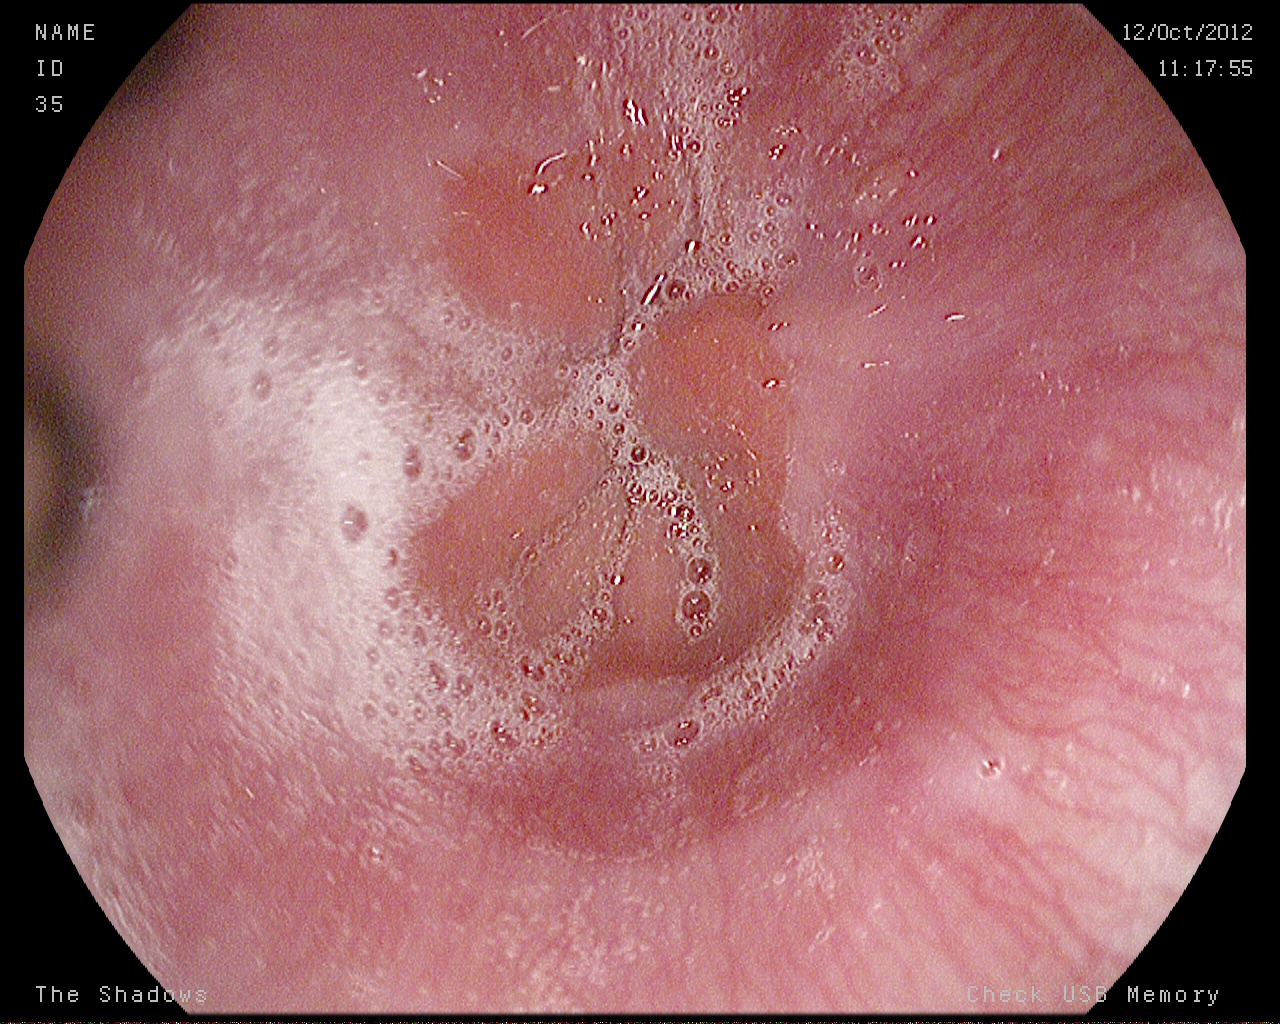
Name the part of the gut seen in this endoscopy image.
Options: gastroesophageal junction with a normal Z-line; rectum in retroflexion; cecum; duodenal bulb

gastroesophageal junction with a normal Z-line